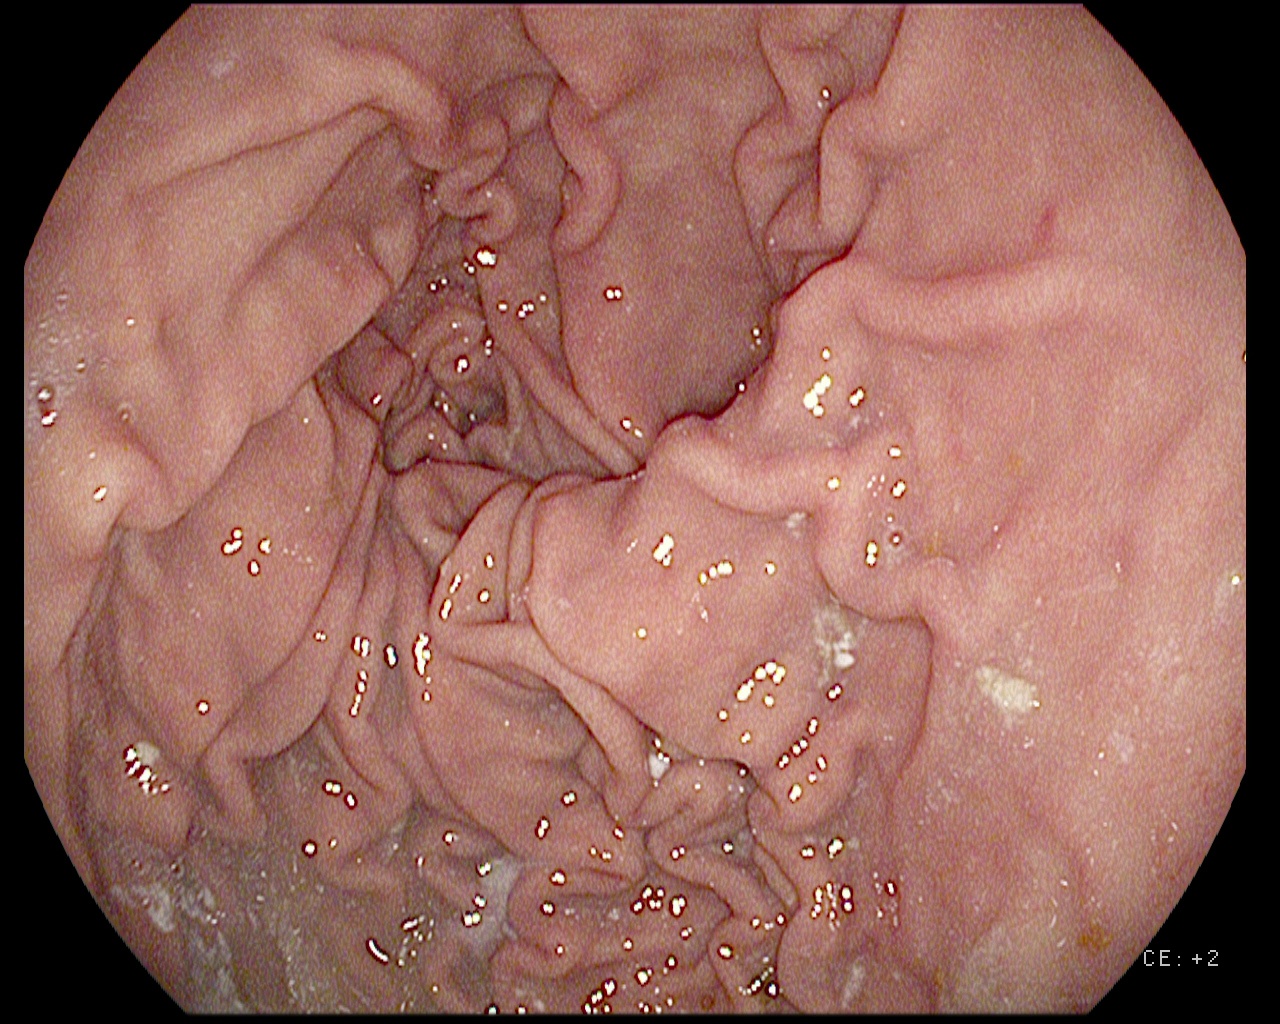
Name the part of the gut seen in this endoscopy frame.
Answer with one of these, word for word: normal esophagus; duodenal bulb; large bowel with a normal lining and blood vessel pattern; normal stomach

normal stomach